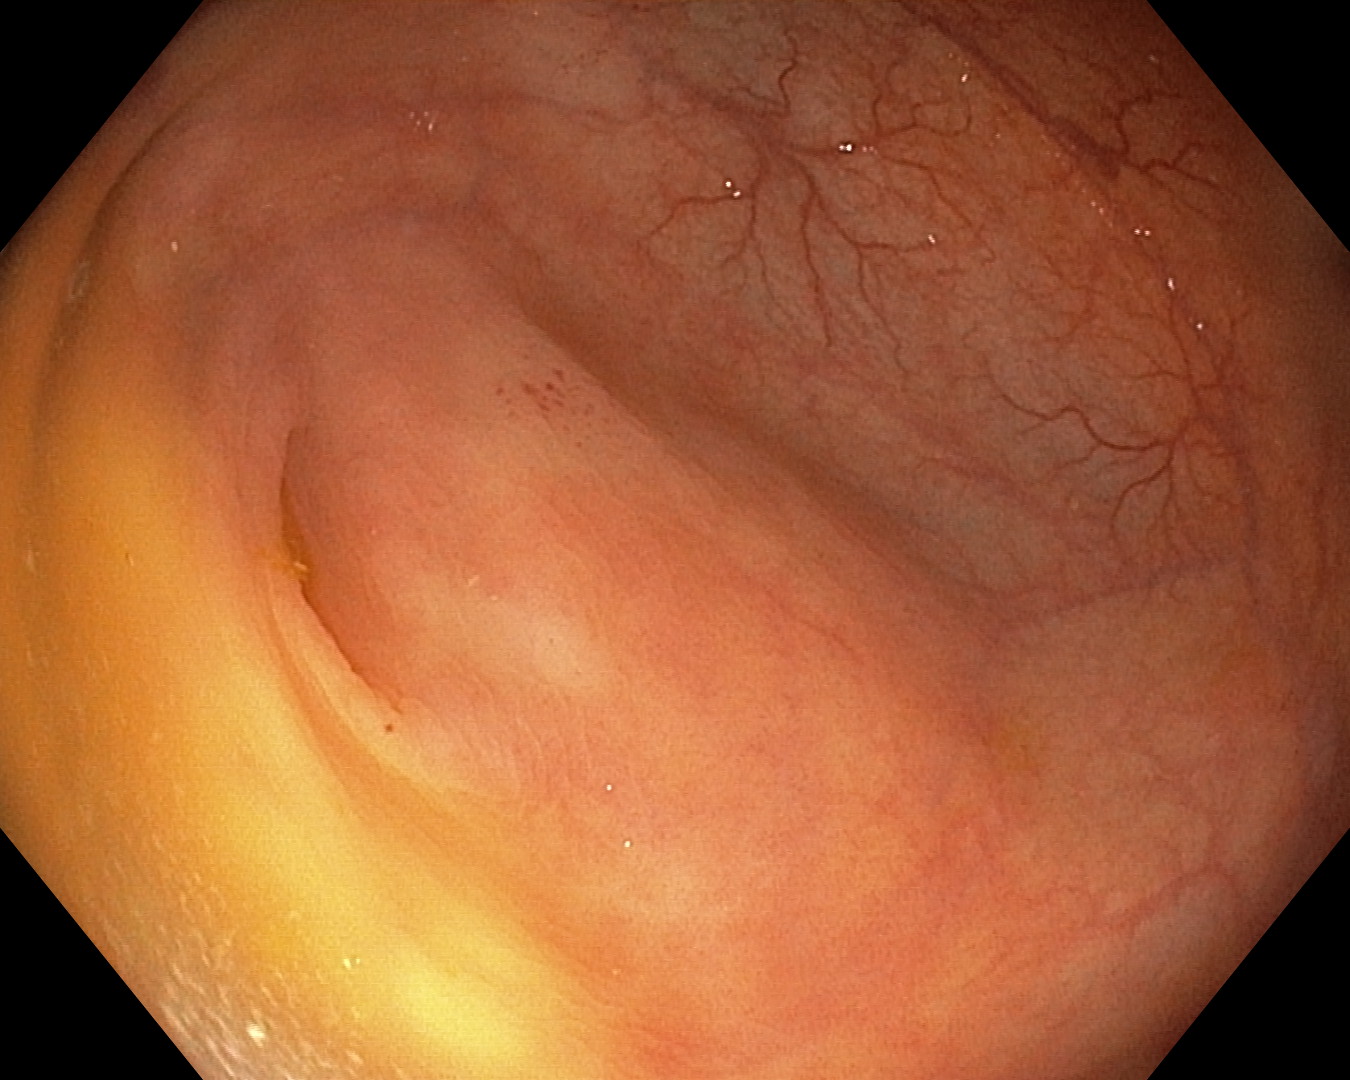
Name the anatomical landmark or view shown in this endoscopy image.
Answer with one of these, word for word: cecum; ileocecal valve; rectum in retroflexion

cecum